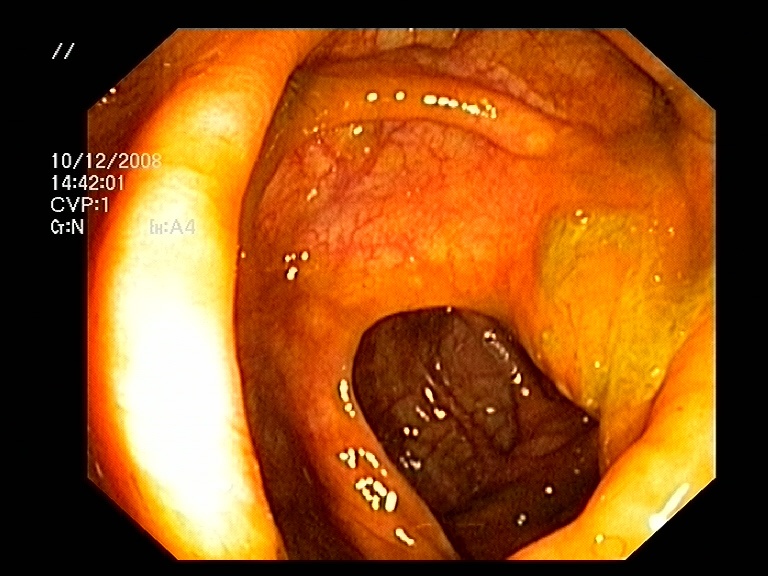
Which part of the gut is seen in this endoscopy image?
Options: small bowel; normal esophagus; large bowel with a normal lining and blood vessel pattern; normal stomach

large bowel with a normal lining and blood vessel pattern